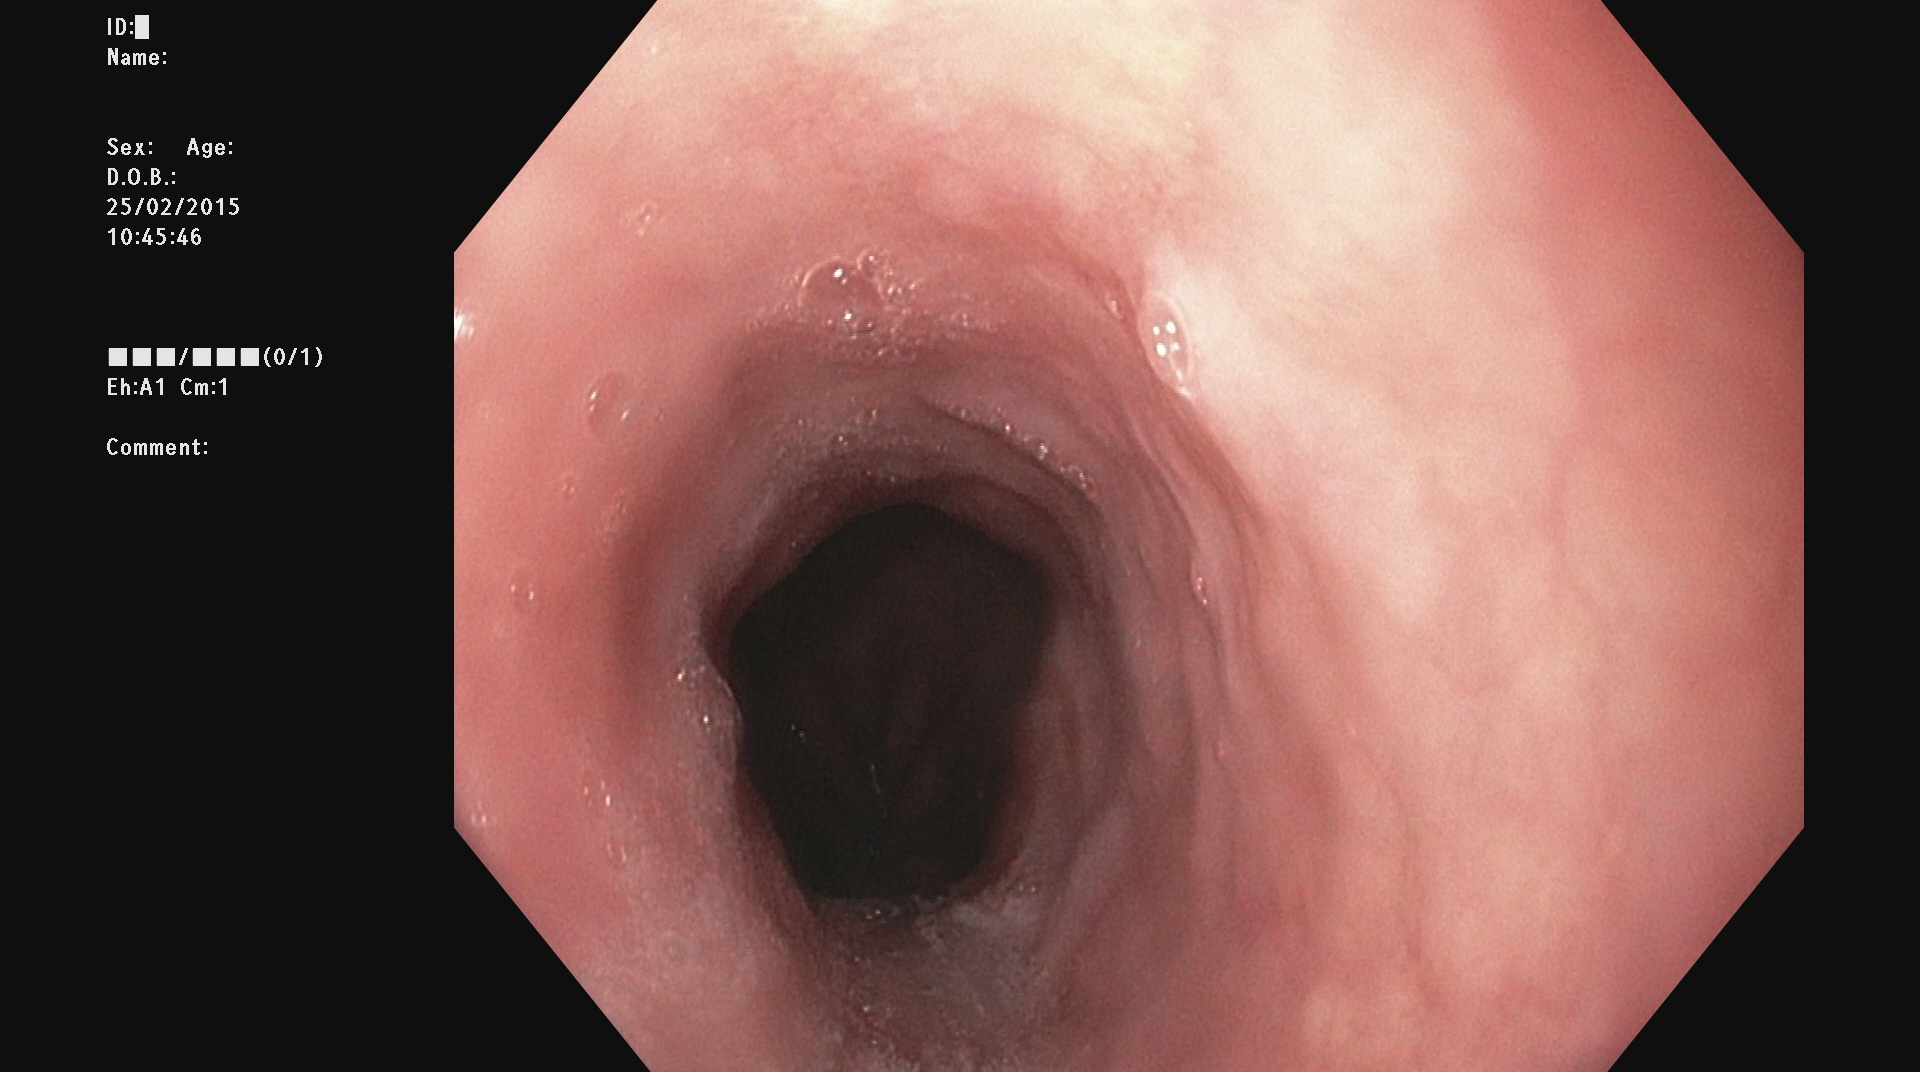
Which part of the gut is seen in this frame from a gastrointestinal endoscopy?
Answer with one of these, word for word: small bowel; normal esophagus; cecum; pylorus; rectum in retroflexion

normal esophagus